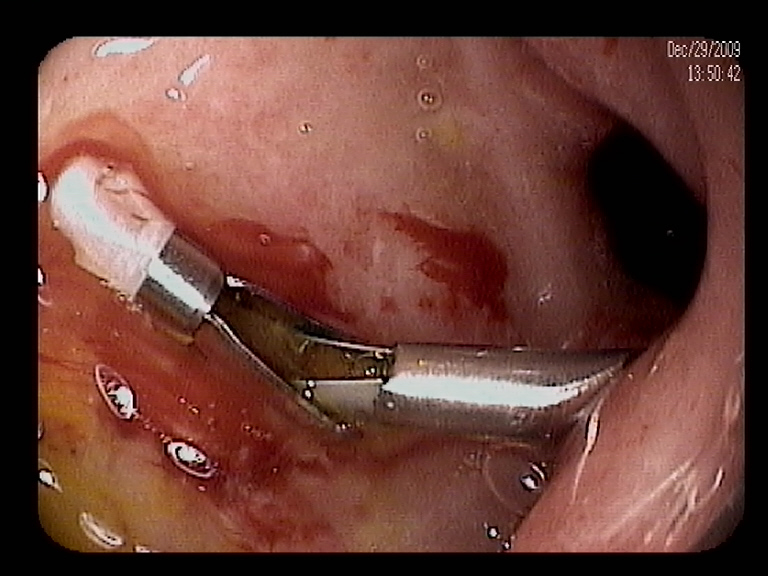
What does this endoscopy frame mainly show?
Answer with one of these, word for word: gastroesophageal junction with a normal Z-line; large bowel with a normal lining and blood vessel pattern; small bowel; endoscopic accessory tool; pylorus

endoscopic accessory tool